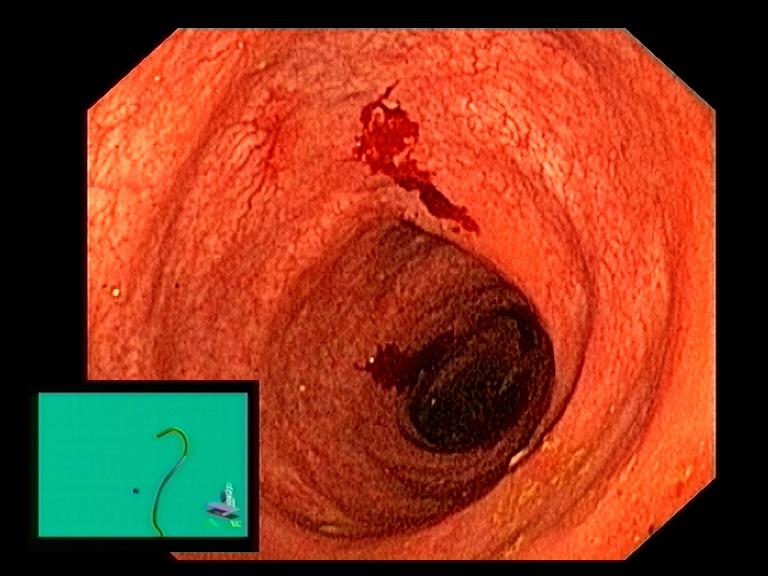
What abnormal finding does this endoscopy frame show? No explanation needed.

mucosal inflammation of the large bowel